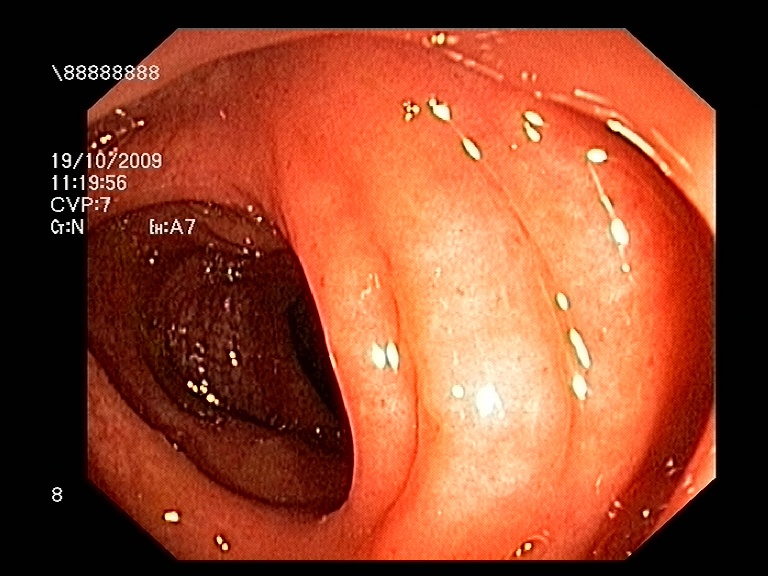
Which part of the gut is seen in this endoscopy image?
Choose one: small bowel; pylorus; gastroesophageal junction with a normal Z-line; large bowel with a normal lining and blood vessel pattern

large bowel with a normal lining and blood vessel pattern